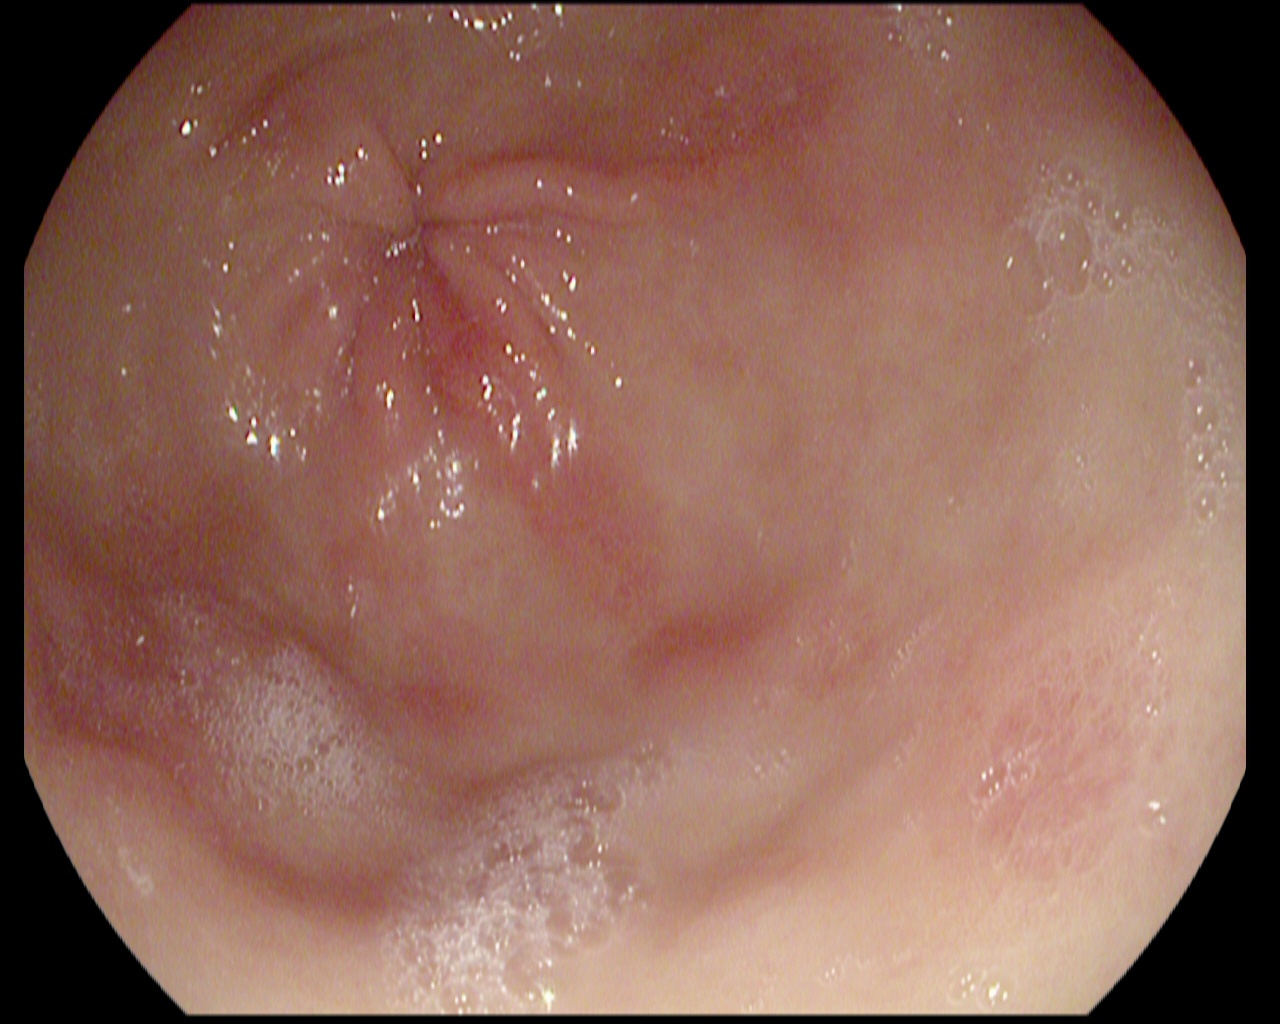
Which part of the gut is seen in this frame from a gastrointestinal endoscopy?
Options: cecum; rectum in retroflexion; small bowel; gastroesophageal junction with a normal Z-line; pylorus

pylorus